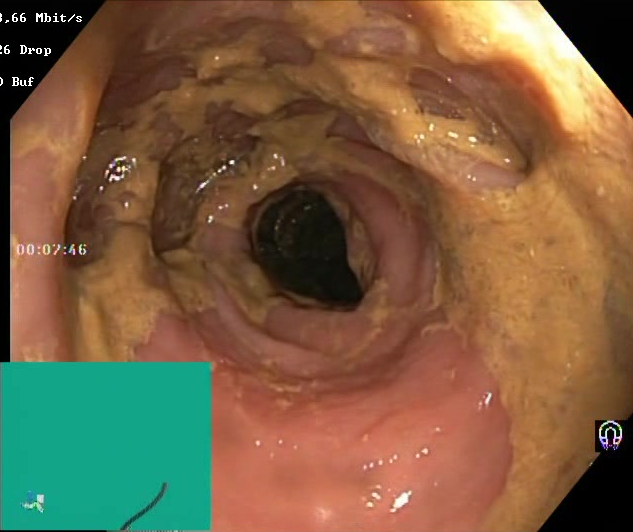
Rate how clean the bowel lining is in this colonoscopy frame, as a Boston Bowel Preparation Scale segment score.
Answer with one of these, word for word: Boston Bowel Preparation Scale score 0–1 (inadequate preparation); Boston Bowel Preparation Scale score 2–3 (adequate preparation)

Boston Bowel Preparation Scale score 0–1 (inadequate preparation)